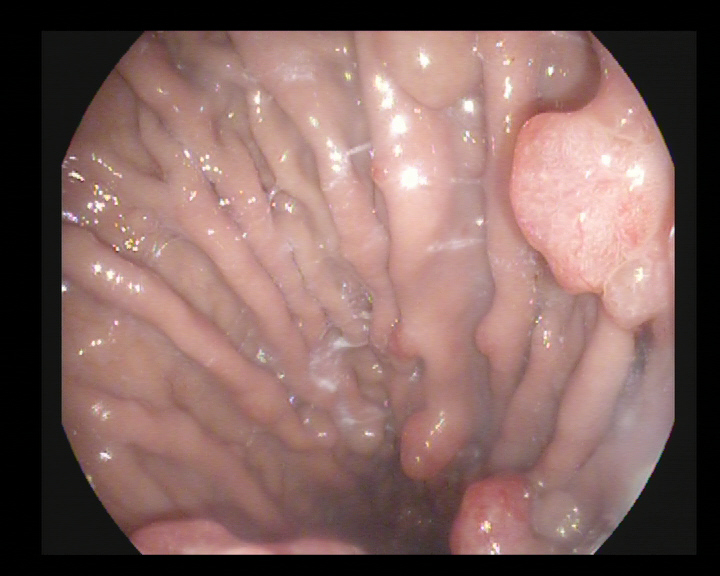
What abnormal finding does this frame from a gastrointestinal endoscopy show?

gastric polyp